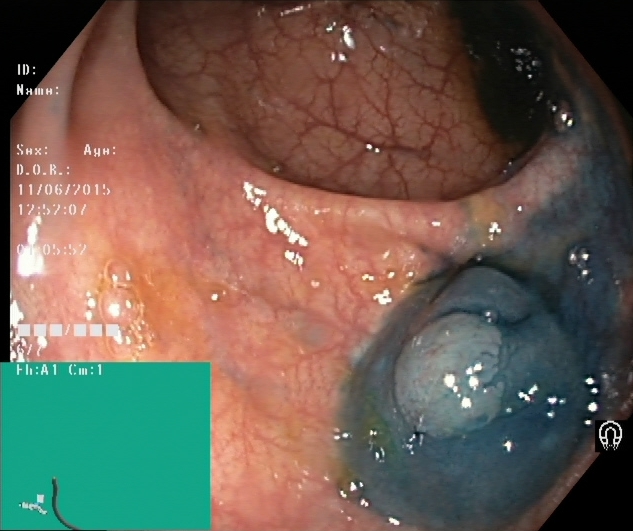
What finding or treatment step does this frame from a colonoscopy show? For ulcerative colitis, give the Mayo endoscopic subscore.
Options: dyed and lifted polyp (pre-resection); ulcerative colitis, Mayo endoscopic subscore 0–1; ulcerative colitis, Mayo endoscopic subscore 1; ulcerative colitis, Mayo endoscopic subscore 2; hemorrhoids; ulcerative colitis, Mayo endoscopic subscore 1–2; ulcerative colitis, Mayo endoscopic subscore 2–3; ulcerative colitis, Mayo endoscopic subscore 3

dyed and lifted polyp (pre-resection)